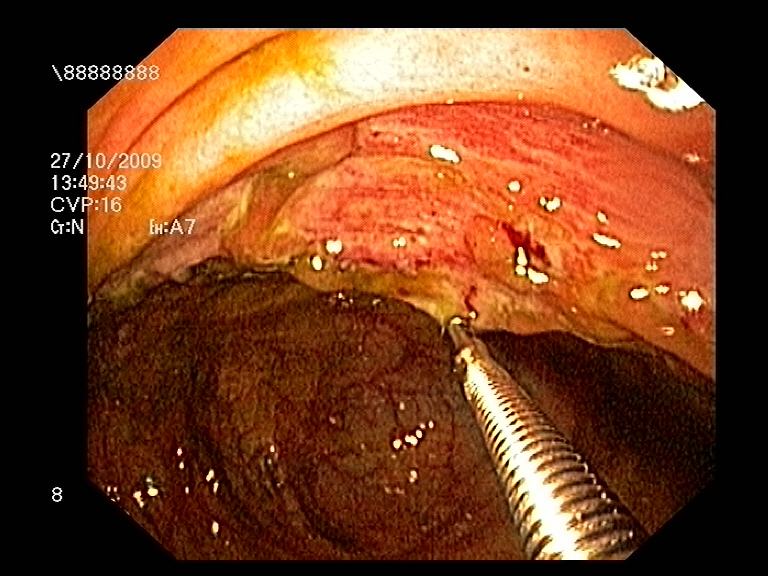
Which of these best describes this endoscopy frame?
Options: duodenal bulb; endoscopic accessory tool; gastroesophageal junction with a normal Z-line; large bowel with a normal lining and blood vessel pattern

endoscopic accessory tool